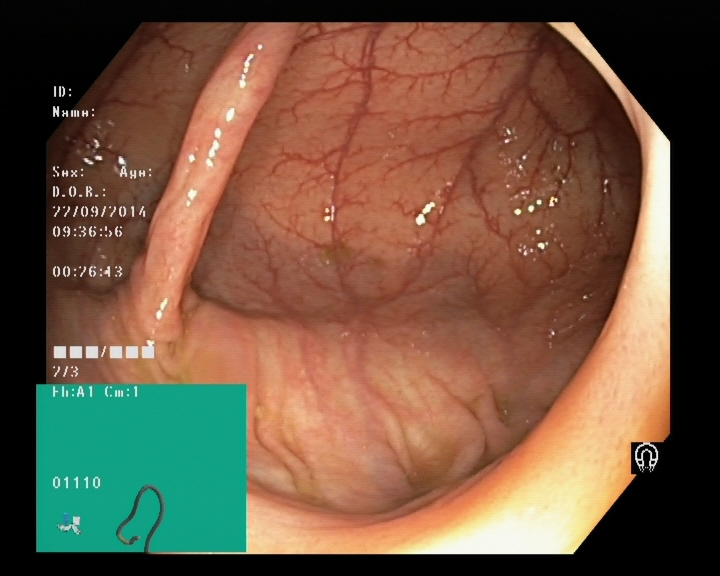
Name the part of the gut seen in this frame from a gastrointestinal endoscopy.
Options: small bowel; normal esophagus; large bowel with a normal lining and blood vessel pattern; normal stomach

large bowel with a normal lining and blood vessel pattern